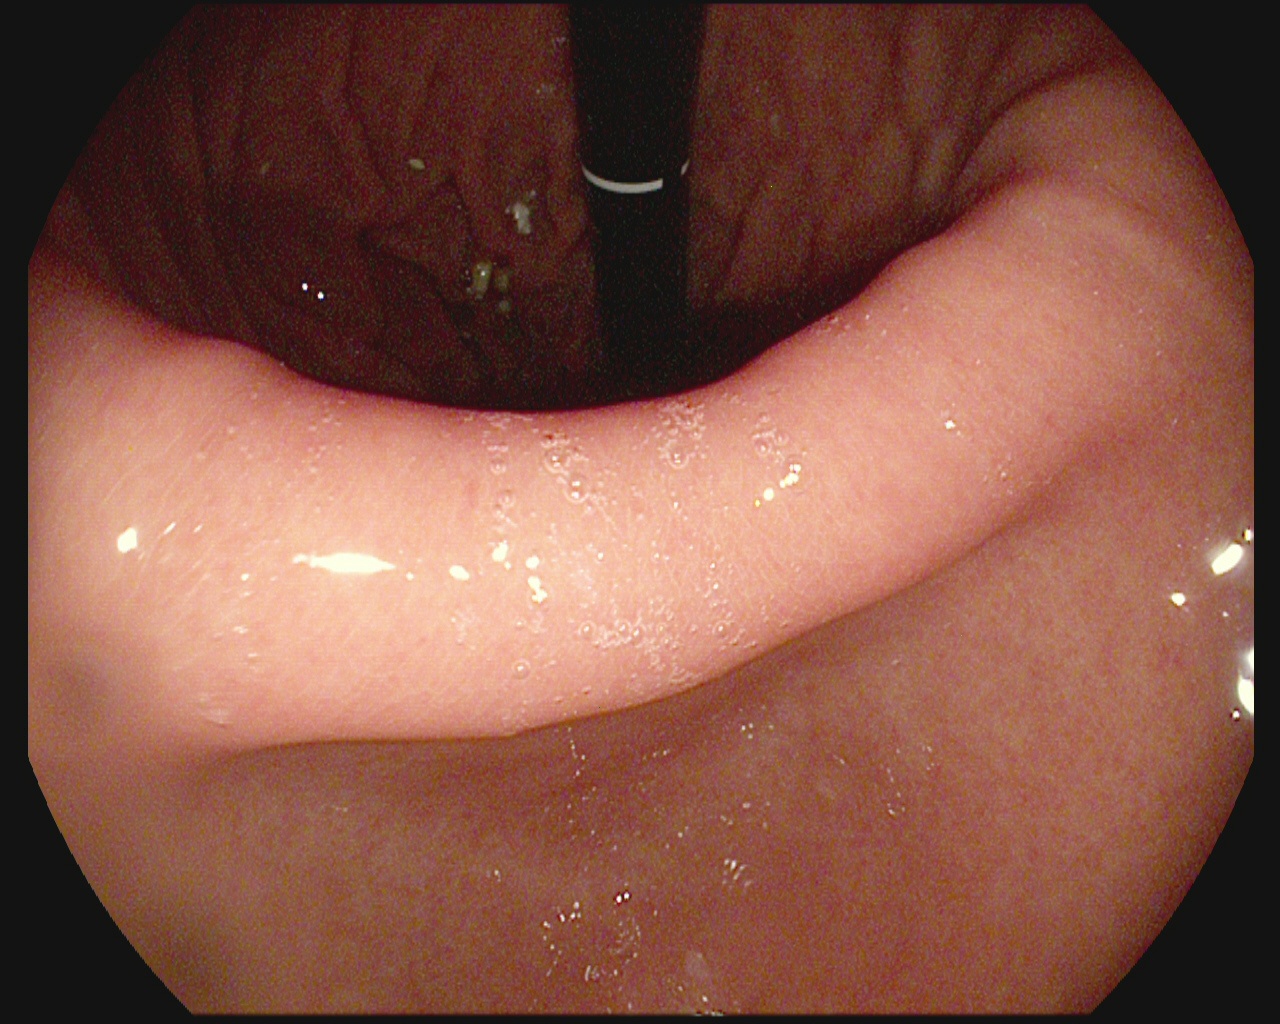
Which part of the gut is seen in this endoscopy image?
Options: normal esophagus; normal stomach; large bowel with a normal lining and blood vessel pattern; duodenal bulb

normal stomach